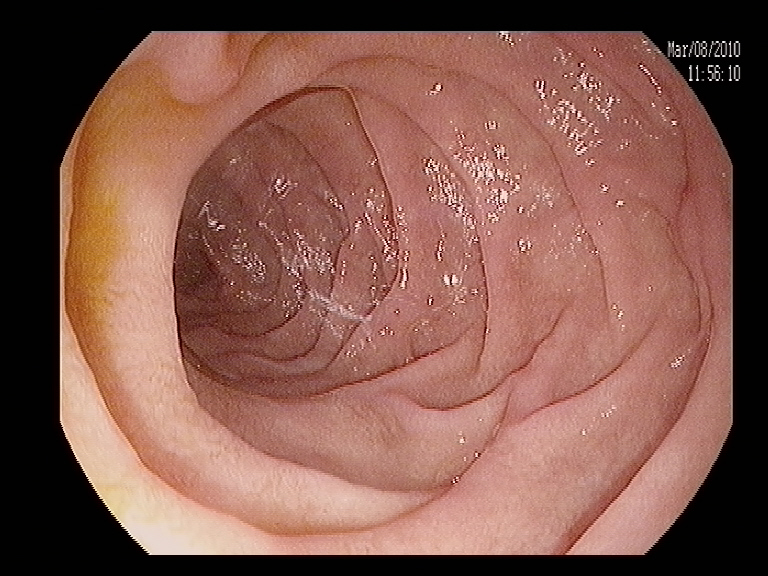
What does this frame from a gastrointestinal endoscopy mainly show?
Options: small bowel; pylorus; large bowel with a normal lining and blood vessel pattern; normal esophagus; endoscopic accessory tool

small bowel